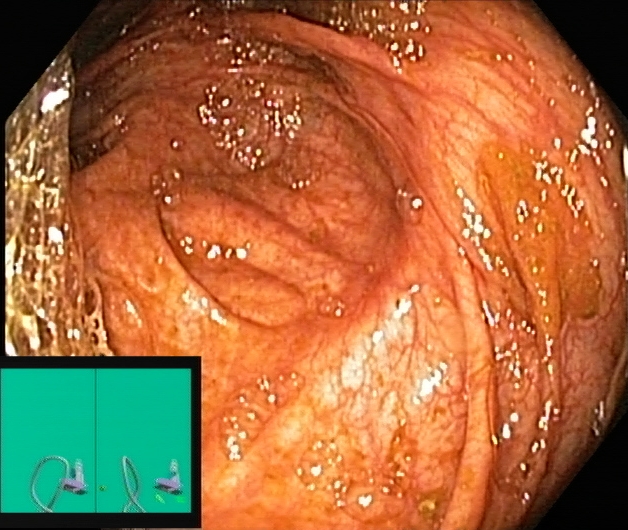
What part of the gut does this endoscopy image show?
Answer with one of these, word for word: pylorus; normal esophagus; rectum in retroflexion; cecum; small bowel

cecum